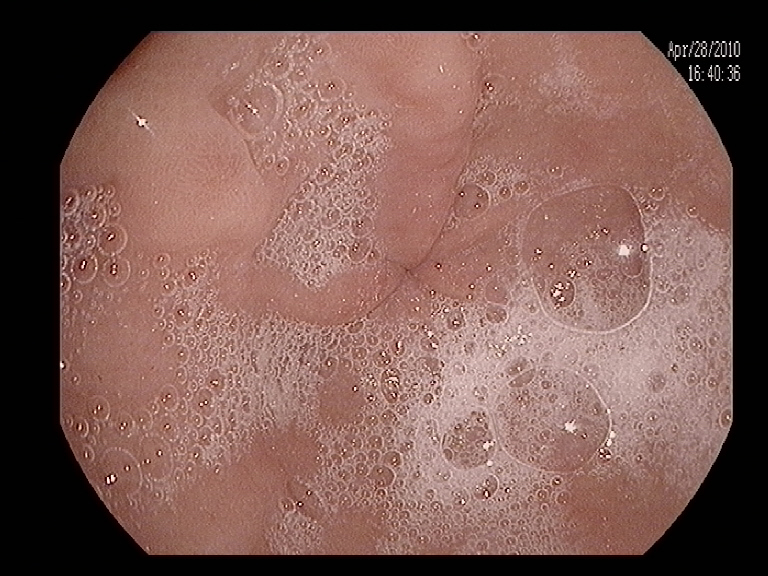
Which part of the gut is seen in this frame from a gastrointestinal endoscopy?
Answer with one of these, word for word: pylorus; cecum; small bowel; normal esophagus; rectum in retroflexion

pylorus